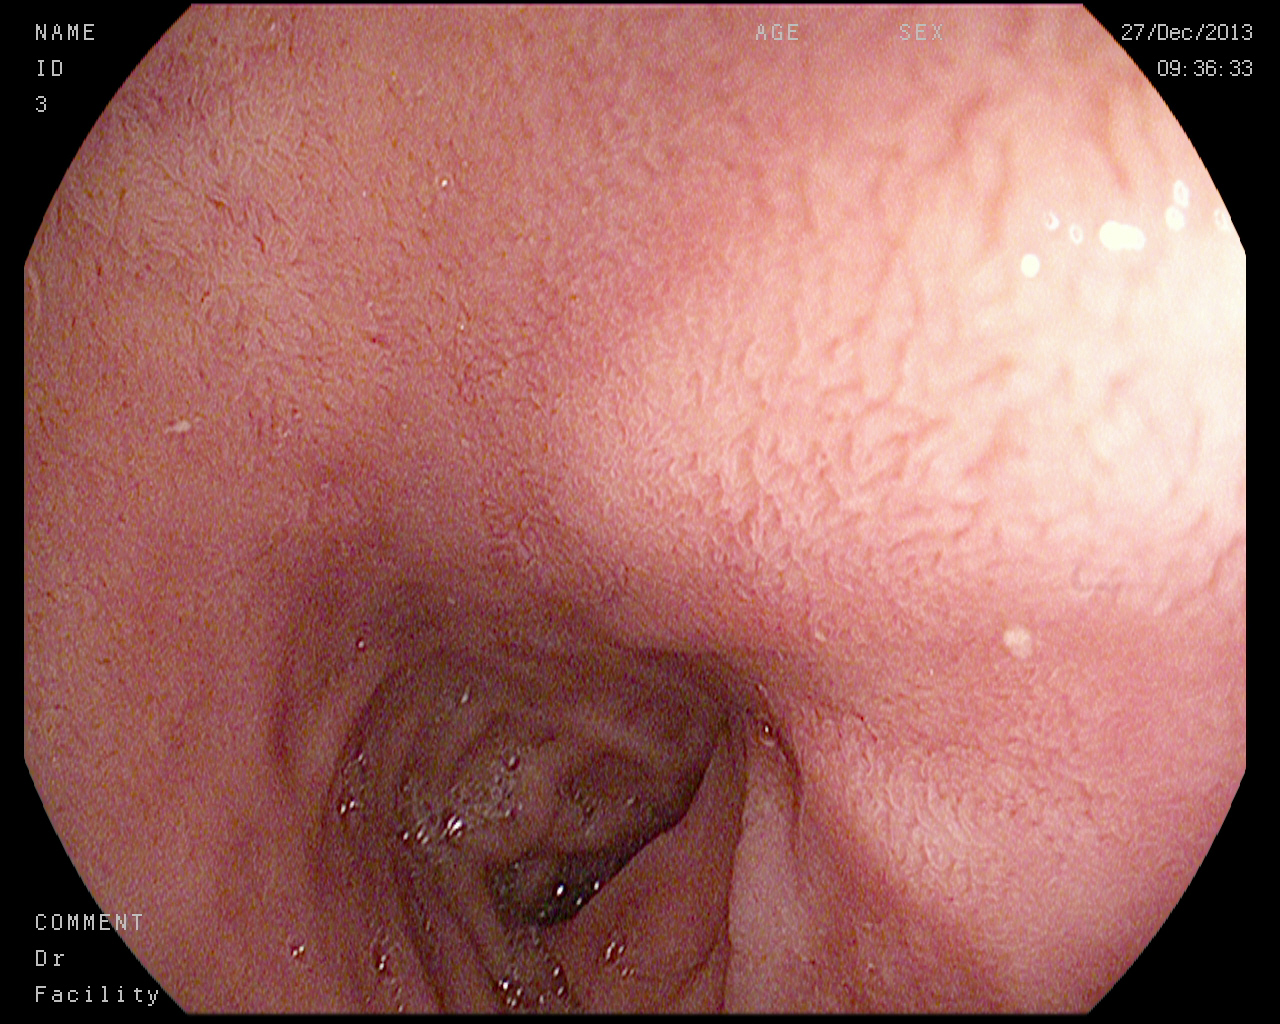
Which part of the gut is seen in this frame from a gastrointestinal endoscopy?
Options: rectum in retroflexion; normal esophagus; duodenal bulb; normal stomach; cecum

duodenal bulb